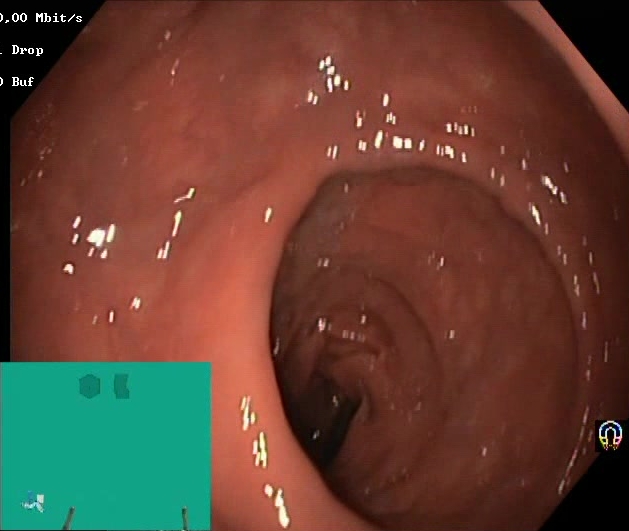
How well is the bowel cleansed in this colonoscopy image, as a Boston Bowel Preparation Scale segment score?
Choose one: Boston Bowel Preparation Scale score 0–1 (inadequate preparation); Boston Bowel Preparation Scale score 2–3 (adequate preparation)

Boston Bowel Preparation Scale score 2–3 (adequate preparation)